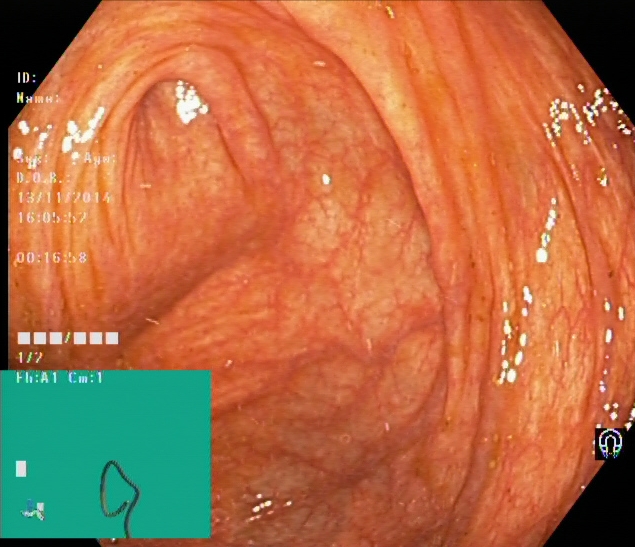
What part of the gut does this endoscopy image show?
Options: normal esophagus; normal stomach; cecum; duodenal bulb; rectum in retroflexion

cecum